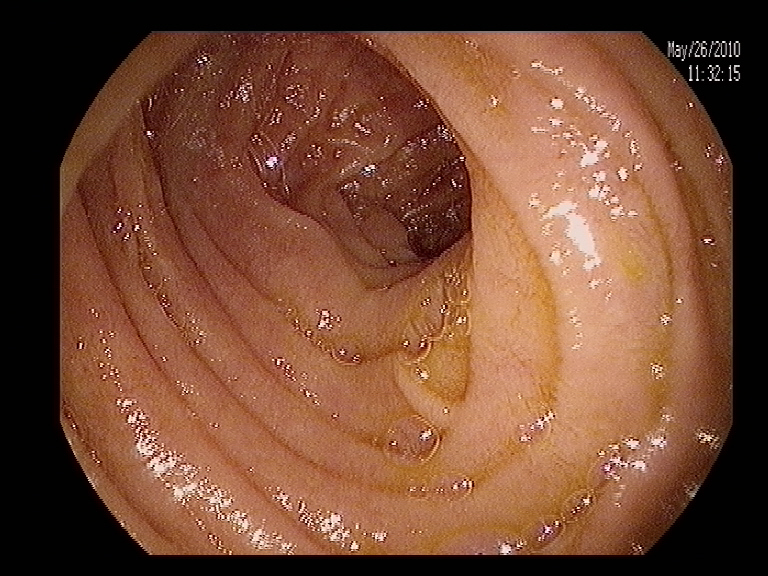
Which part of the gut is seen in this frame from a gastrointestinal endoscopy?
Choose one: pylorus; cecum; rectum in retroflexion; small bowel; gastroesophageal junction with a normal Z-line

small bowel